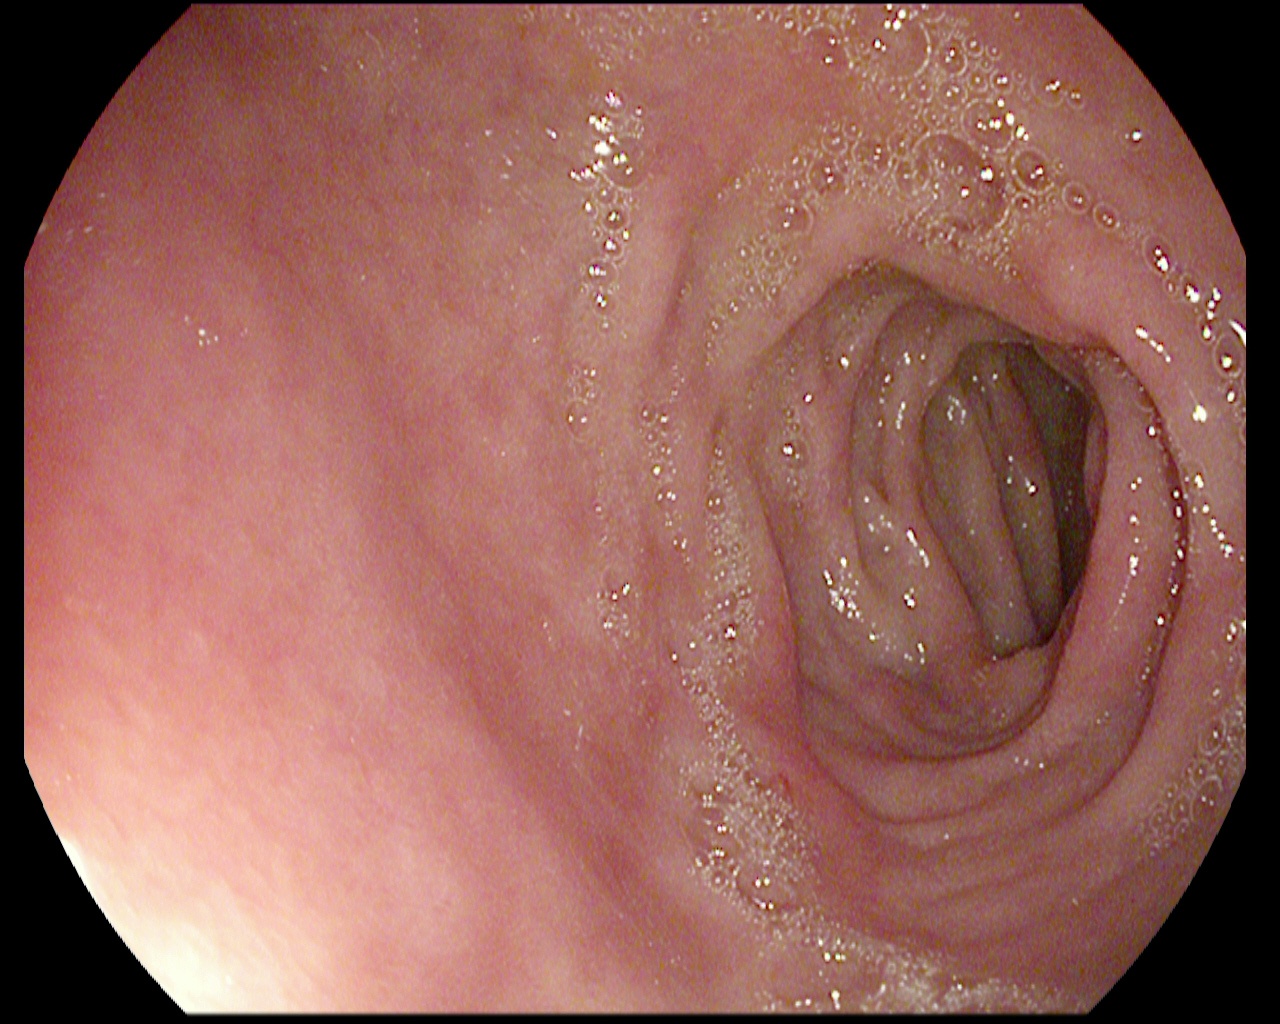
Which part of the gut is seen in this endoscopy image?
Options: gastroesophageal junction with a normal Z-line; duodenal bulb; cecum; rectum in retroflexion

duodenal bulb